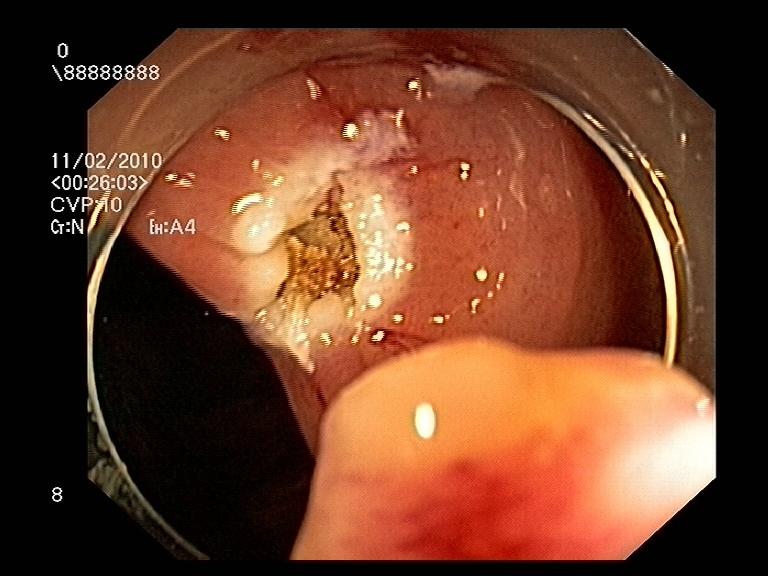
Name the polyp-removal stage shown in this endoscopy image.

resected polyp